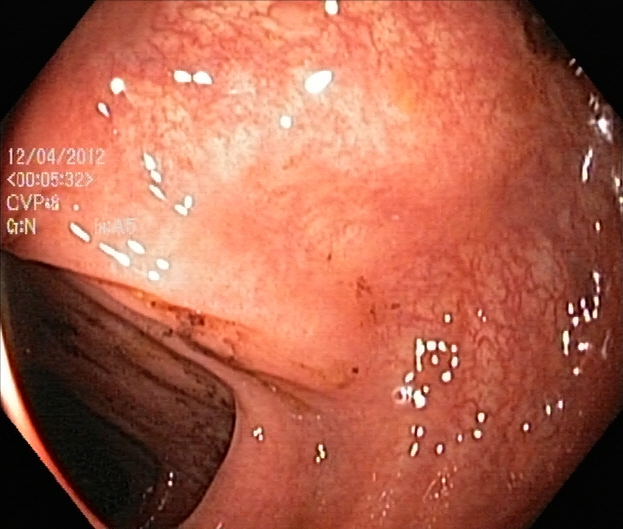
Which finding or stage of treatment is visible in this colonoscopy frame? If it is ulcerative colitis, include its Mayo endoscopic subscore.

ulcerative colitis, Mayo endoscopic subscore 1